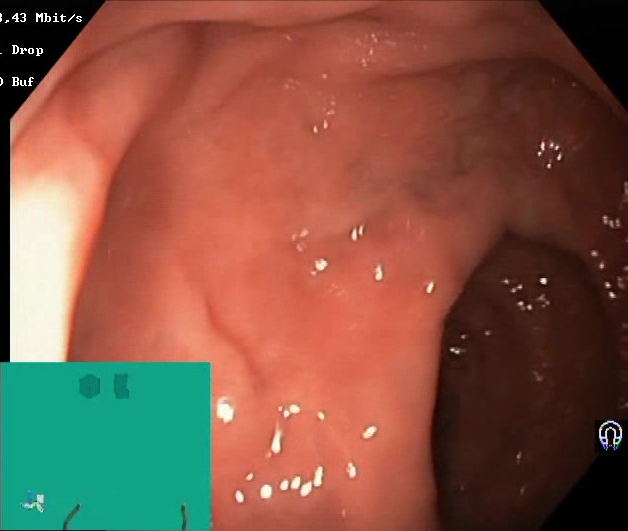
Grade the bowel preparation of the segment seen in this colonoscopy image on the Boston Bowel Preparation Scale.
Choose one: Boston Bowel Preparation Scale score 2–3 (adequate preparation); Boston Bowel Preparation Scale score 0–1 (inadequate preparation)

Boston Bowel Preparation Scale score 2–3 (adequate preparation)